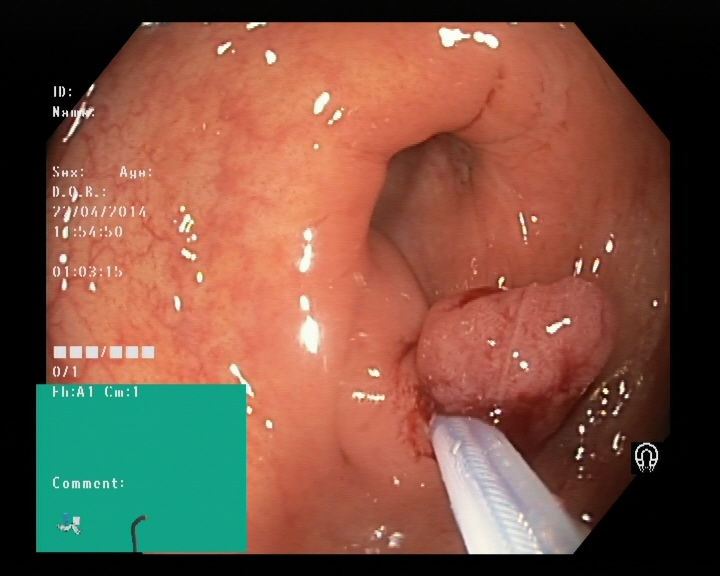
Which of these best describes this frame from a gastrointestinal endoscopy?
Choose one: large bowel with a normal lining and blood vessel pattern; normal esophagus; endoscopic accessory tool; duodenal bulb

endoscopic accessory tool